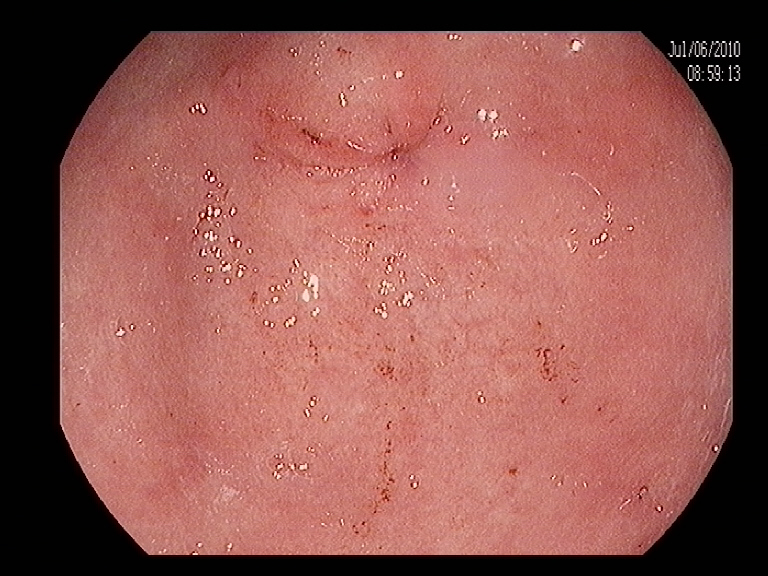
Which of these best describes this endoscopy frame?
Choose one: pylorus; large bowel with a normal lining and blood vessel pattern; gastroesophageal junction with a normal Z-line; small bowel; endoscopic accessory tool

pylorus